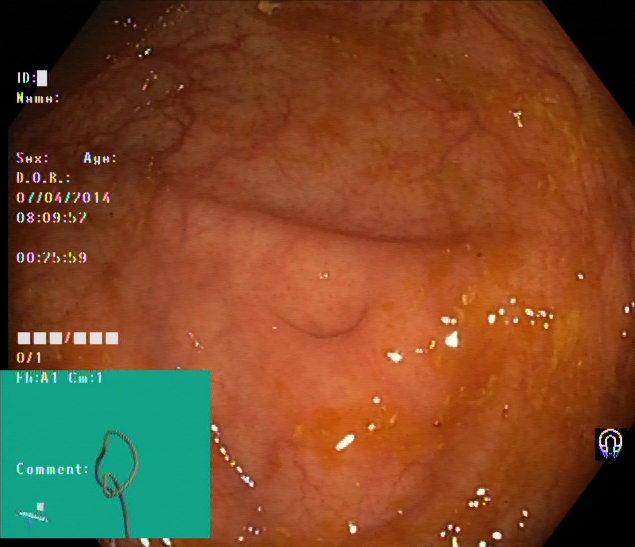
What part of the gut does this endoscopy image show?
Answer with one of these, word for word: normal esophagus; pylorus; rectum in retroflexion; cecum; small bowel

cecum